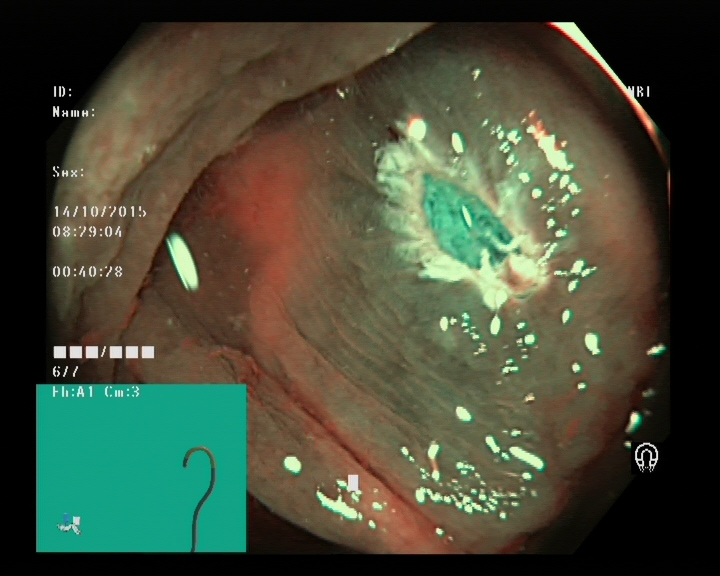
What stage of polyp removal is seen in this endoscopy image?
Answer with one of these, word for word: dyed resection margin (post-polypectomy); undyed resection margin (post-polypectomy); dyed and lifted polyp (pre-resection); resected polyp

dyed resection margin (post-polypectomy)